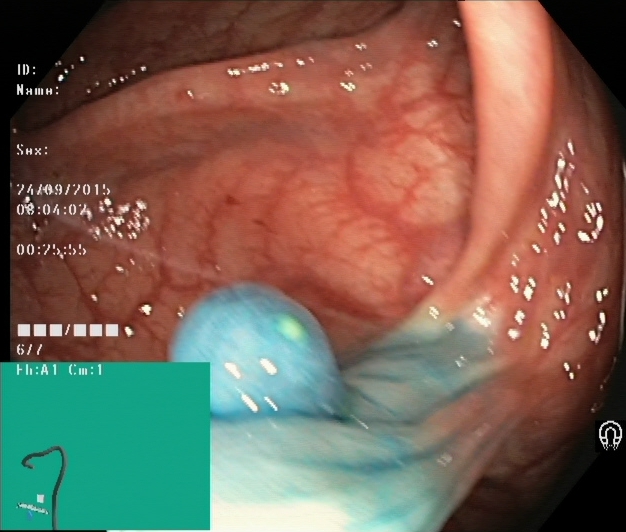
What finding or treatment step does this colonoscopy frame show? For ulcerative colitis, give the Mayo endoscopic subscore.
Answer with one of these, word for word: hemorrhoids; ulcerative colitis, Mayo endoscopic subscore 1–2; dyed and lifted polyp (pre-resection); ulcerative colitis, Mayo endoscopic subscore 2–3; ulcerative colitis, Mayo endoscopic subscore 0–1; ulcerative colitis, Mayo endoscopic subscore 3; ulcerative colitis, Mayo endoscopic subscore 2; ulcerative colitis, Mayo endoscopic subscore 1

dyed and lifted polyp (pre-resection)